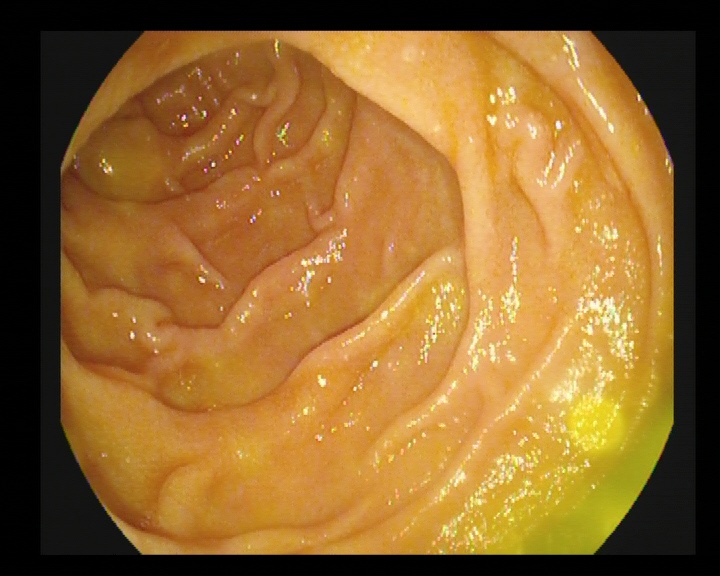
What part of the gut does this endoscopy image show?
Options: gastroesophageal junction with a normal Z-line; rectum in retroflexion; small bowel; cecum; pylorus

small bowel